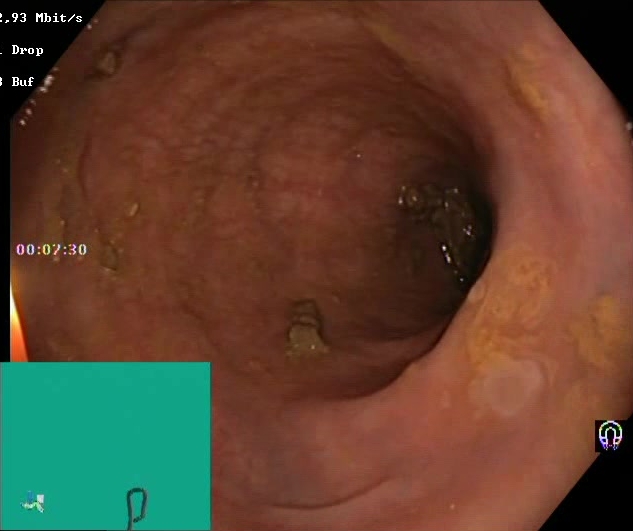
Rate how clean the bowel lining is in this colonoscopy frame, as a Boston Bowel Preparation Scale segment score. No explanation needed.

Boston Bowel Preparation Scale score 2–3 (adequate preparation)